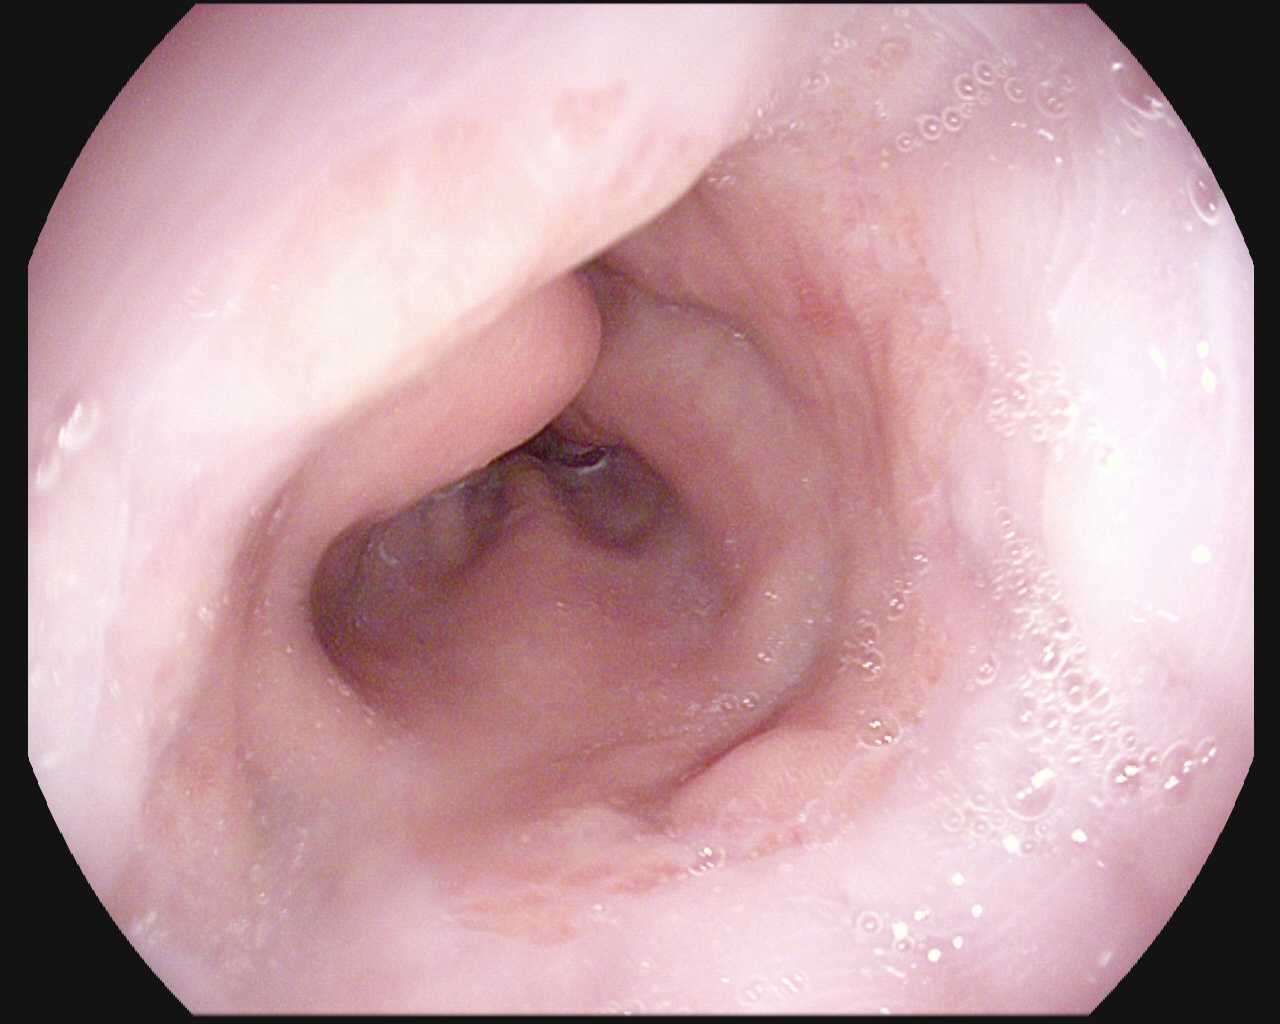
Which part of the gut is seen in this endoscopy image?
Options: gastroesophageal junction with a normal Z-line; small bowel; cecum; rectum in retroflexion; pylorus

gastroesophageal junction with a normal Z-line